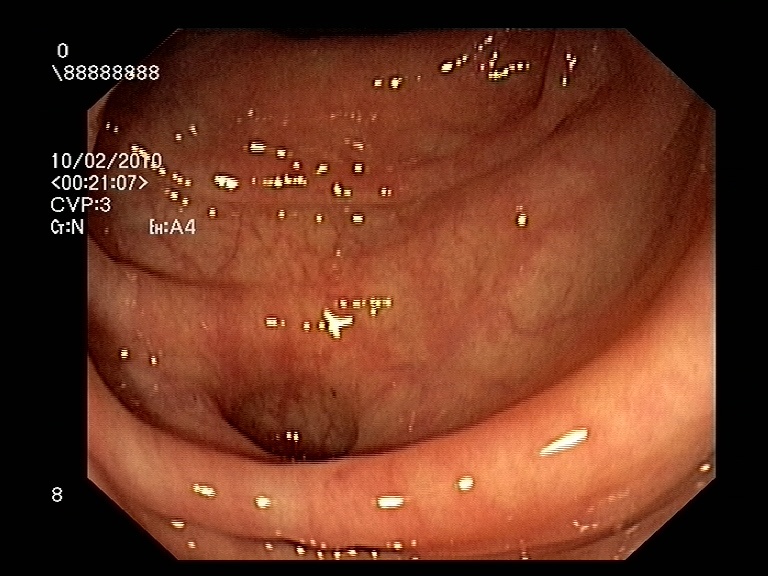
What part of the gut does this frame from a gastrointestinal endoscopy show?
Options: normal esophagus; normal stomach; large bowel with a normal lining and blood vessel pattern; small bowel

large bowel with a normal lining and blood vessel pattern